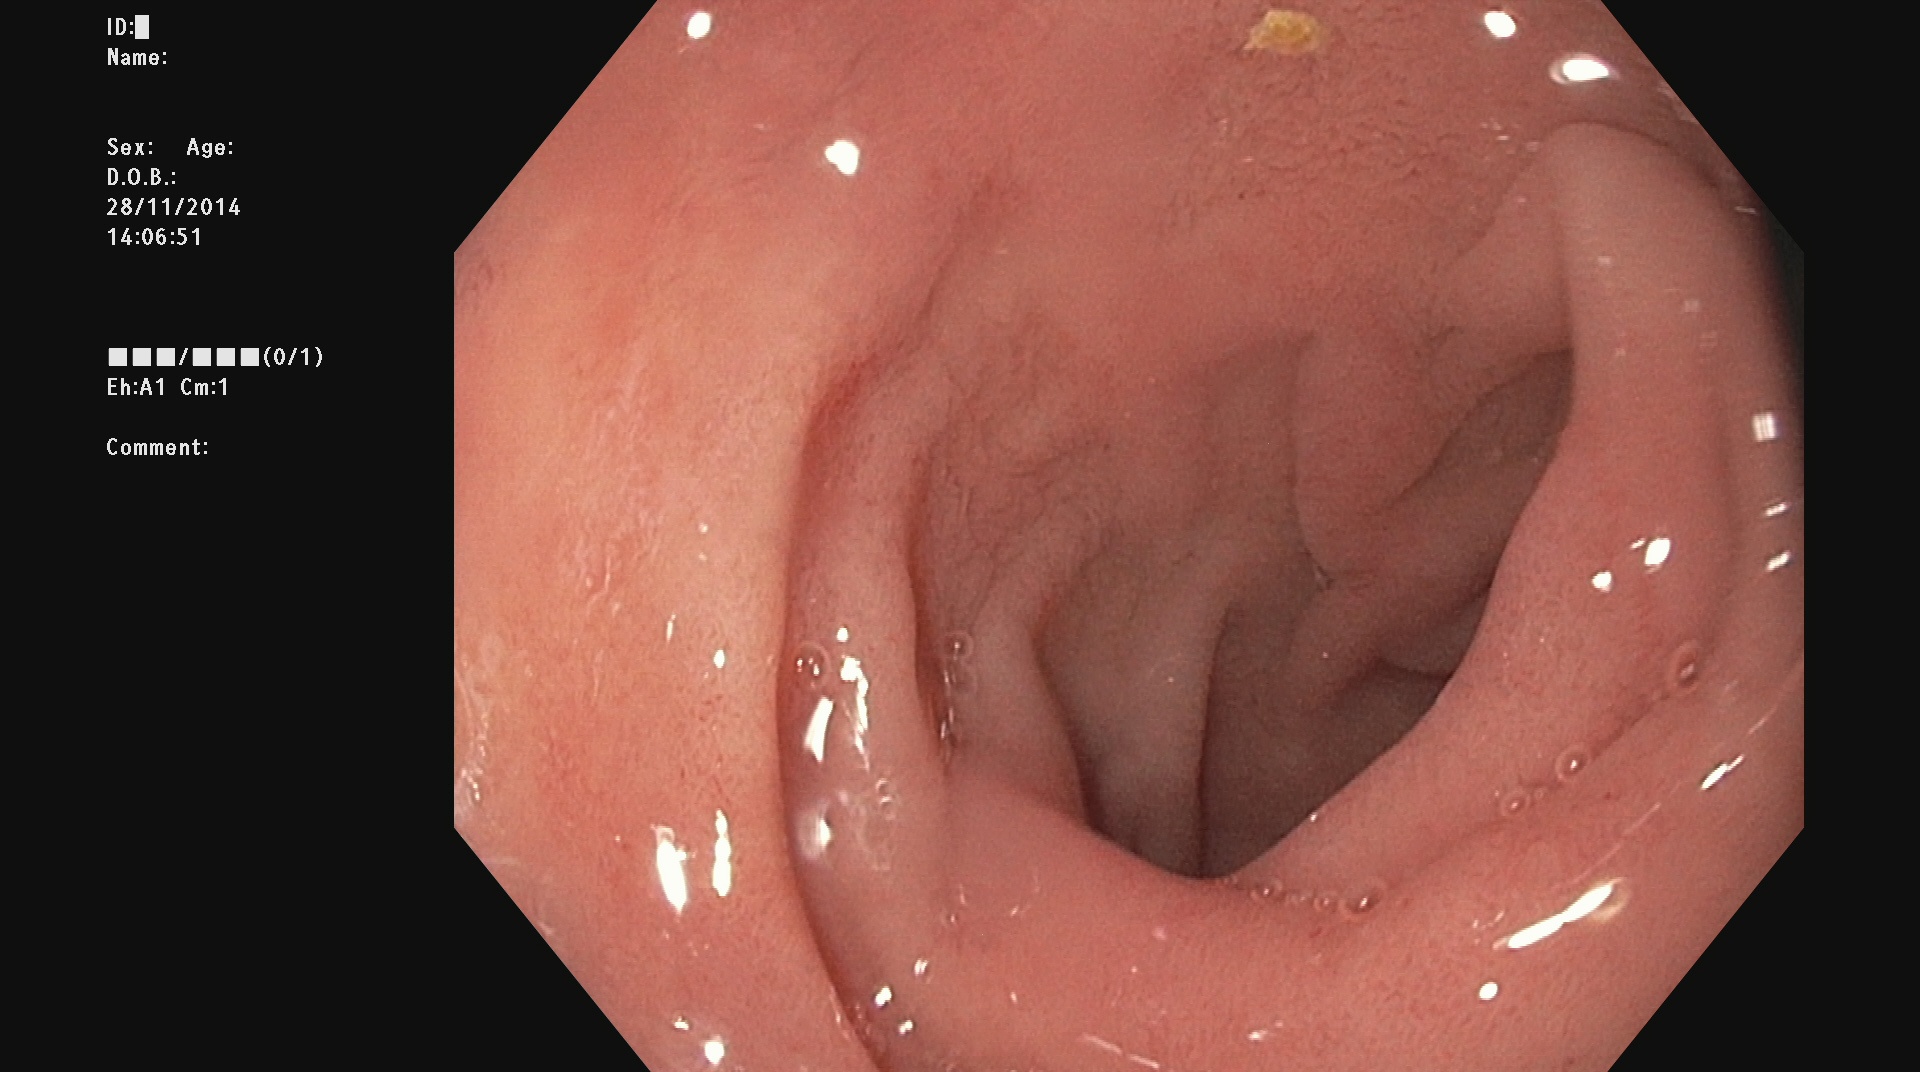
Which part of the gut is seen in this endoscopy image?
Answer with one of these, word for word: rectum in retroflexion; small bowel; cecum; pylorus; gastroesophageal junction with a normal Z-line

small bowel